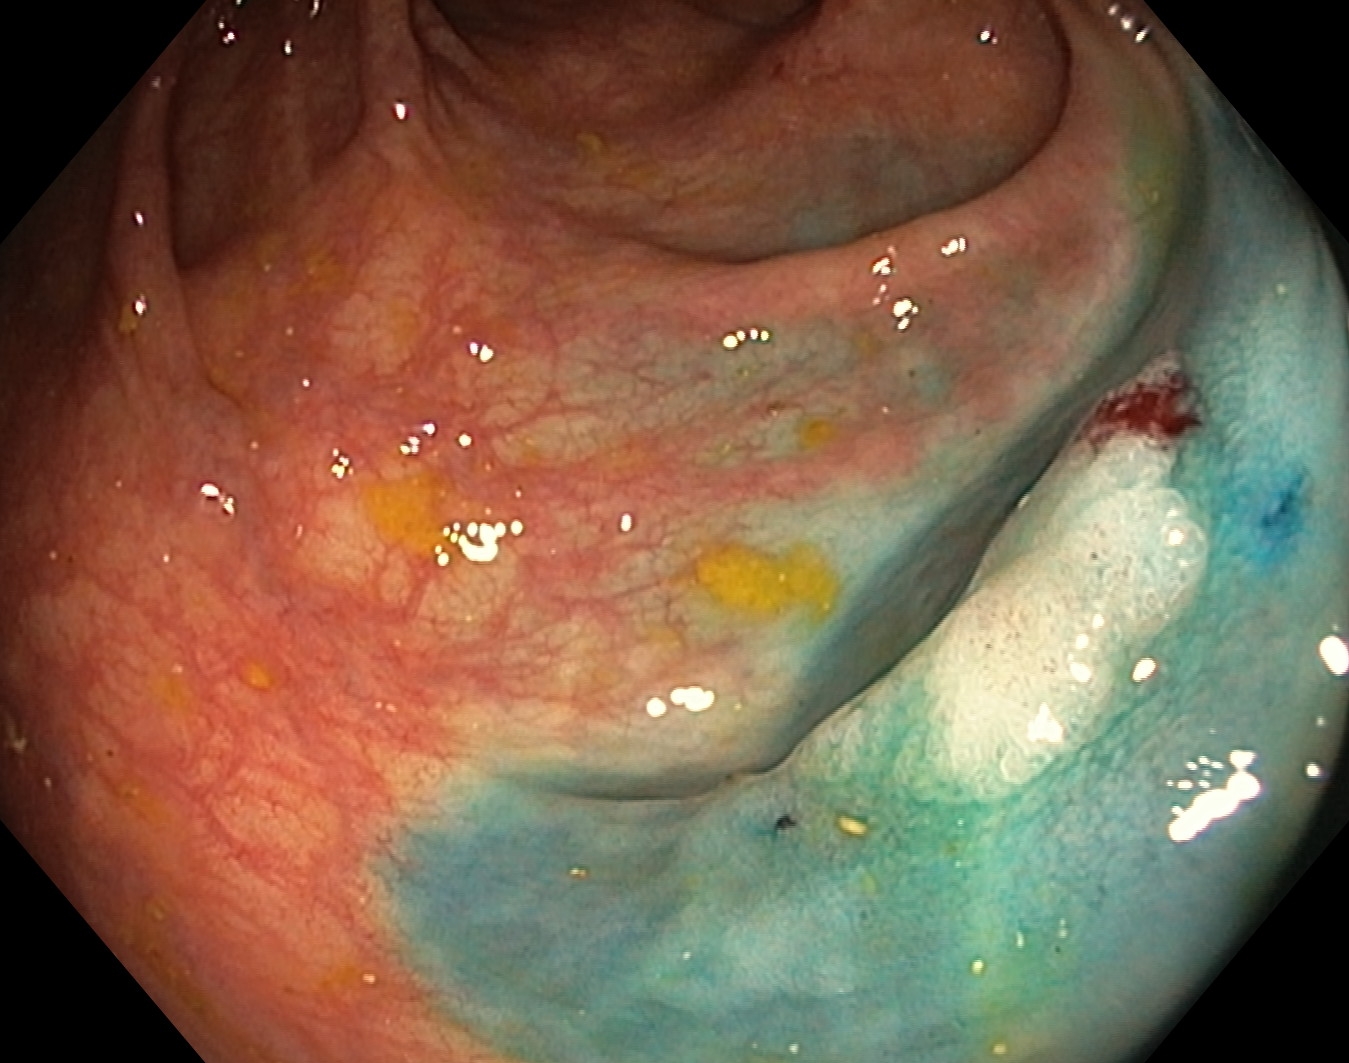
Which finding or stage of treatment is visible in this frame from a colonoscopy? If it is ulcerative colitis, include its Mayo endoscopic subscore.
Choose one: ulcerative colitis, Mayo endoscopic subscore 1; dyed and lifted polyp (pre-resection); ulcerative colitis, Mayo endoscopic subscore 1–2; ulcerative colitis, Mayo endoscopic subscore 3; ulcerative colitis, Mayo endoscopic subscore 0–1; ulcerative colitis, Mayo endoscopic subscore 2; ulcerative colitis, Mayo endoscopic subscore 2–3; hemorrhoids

dyed and lifted polyp (pre-resection)